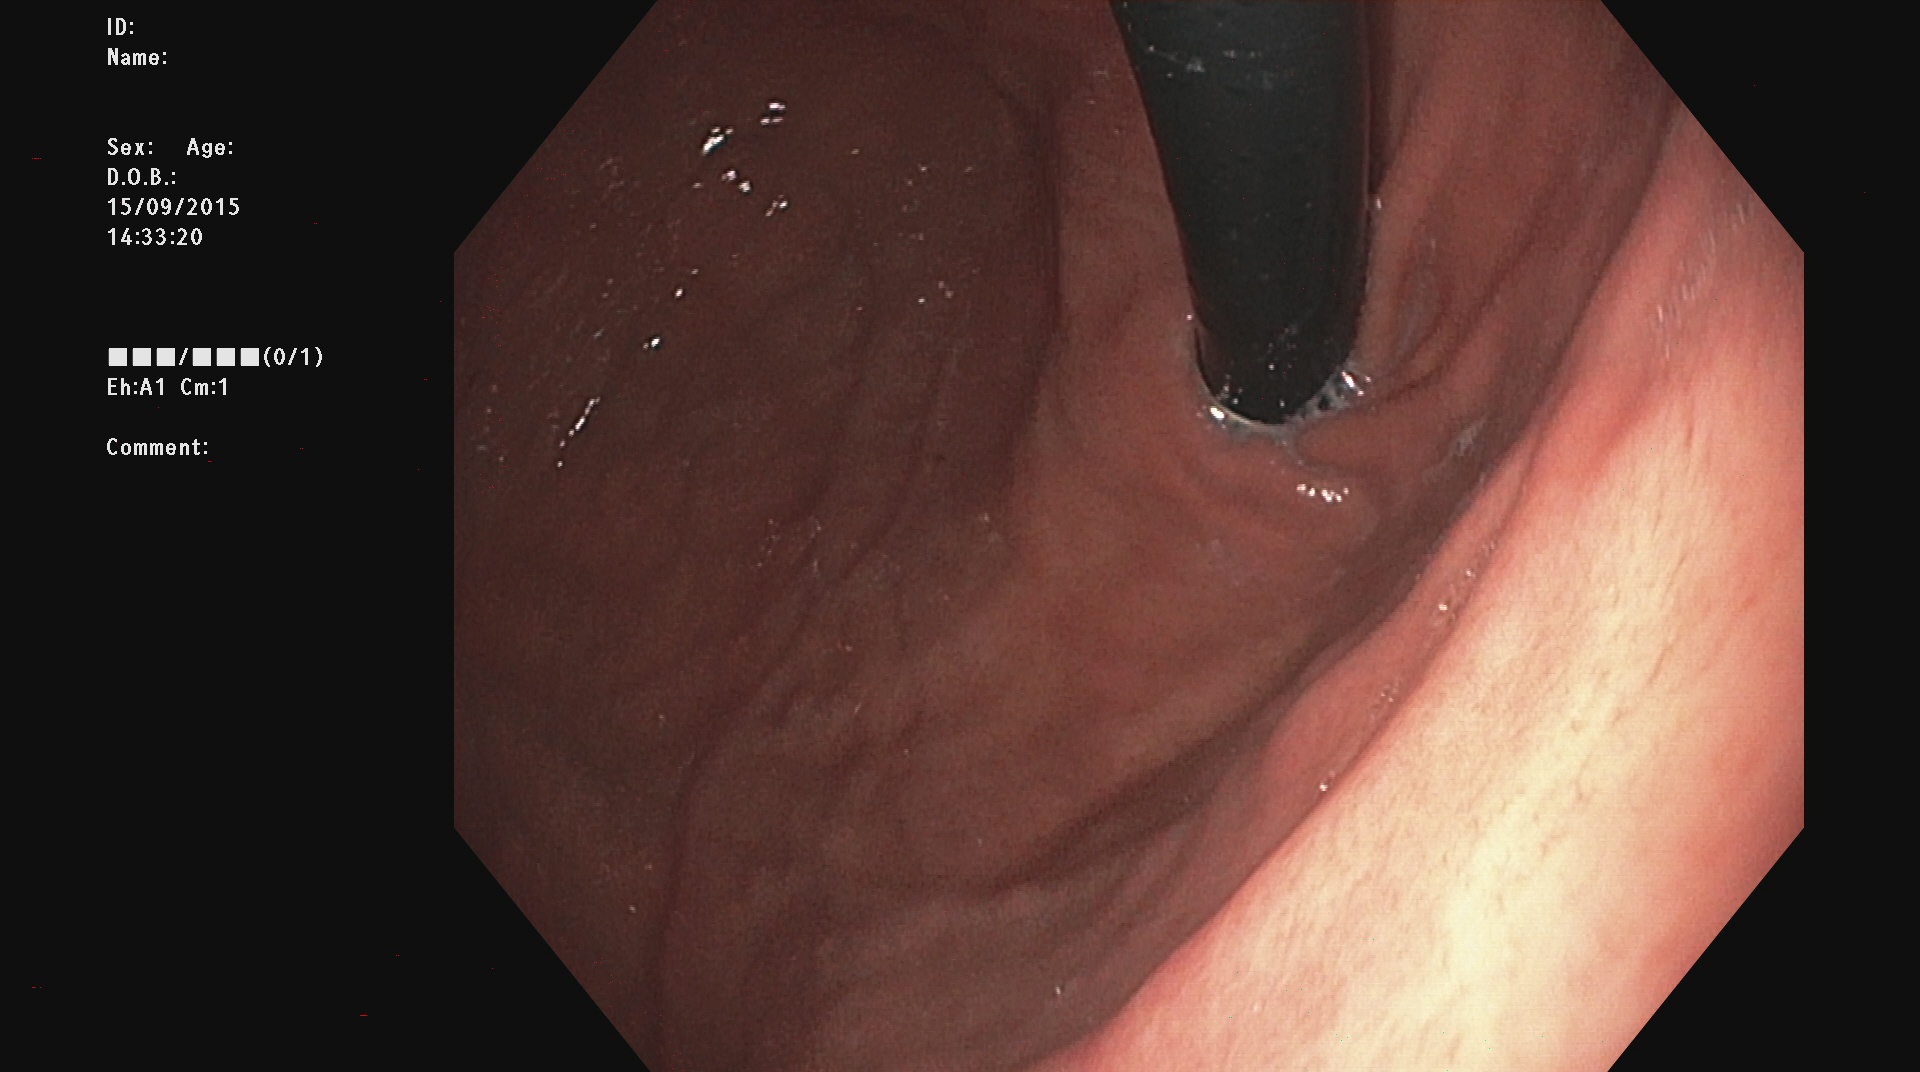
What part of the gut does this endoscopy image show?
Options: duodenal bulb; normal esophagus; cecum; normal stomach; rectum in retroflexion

normal stomach